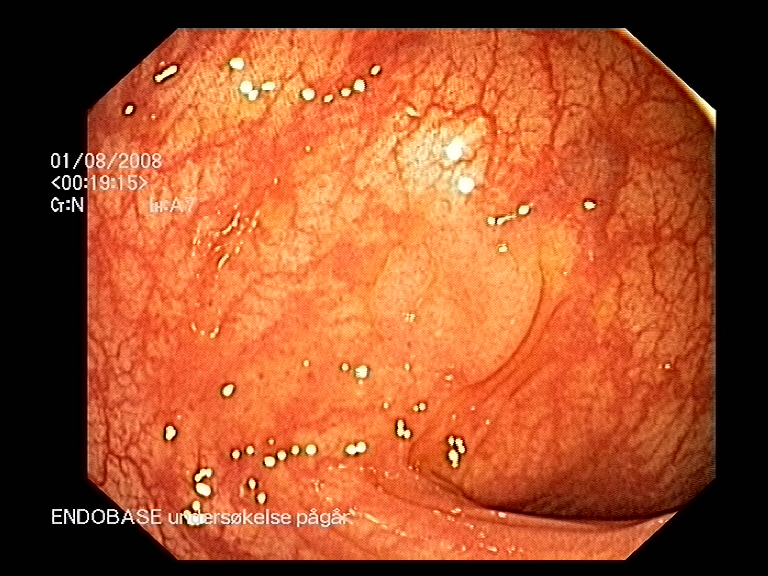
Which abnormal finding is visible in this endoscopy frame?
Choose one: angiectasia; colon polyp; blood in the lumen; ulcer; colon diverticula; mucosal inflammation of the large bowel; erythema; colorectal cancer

colon polyp